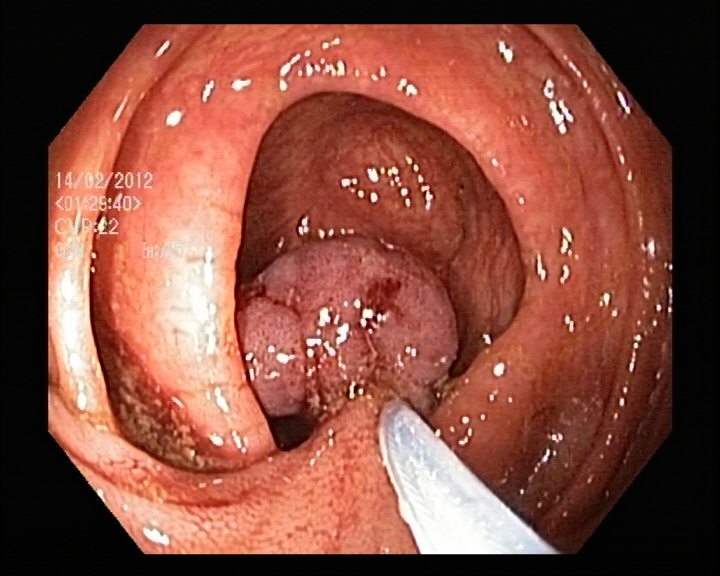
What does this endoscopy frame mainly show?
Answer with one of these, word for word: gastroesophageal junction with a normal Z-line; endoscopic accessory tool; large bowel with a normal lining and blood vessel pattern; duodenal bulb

endoscopic accessory tool